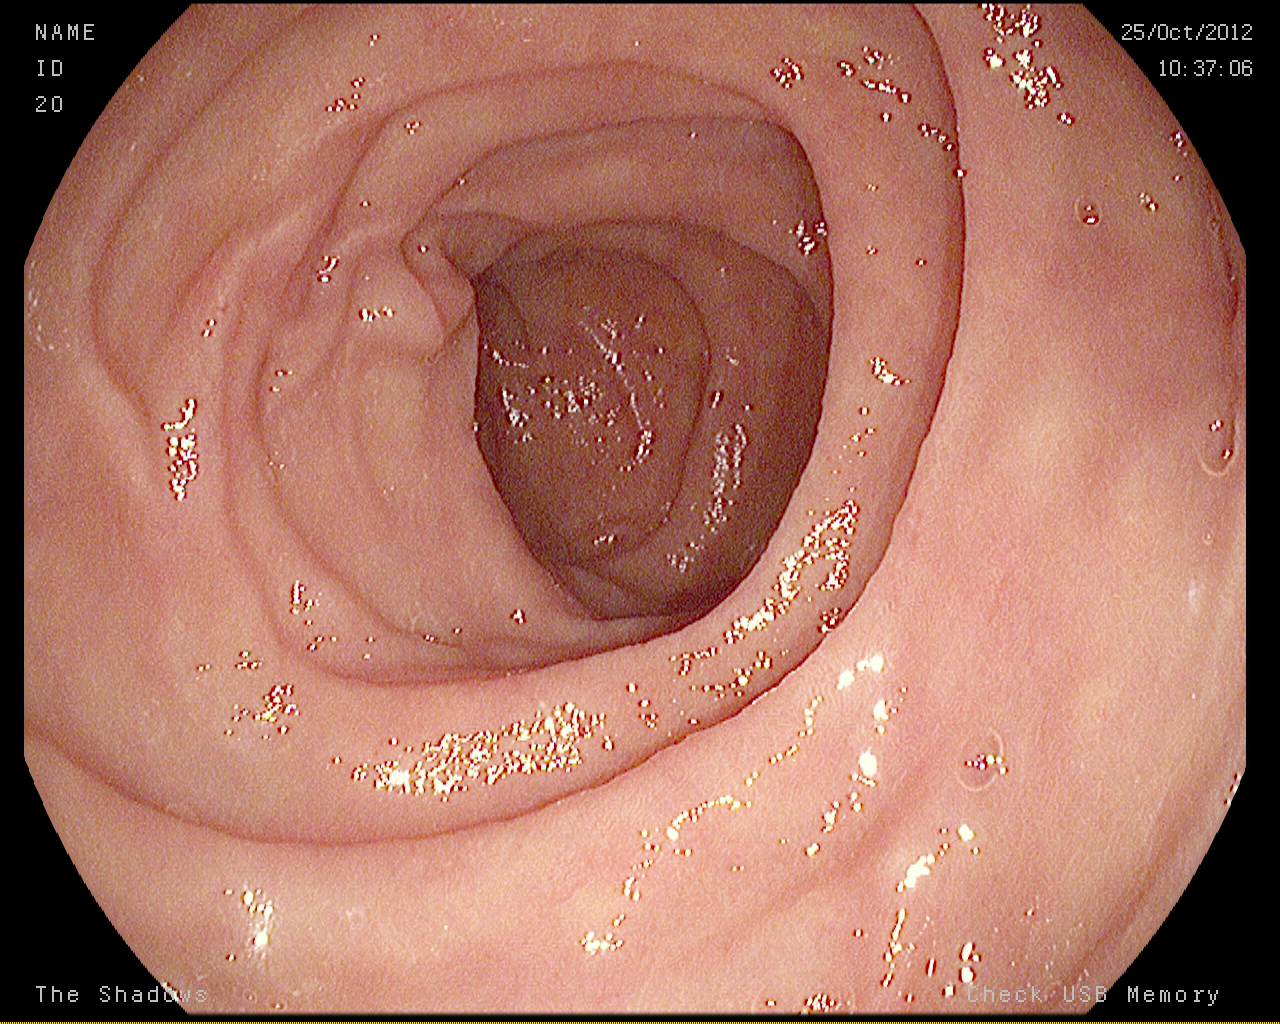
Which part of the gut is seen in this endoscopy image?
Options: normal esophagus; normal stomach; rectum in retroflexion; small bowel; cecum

small bowel